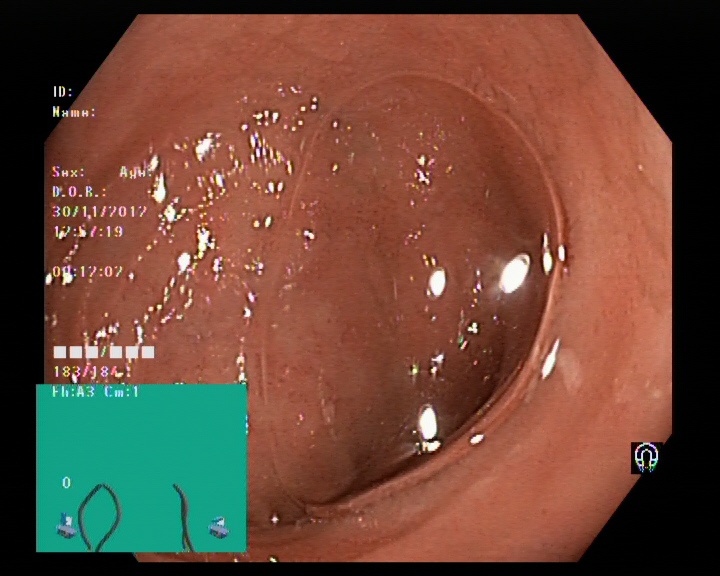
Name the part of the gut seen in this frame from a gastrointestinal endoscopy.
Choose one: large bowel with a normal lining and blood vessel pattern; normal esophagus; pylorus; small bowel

large bowel with a normal lining and blood vessel pattern